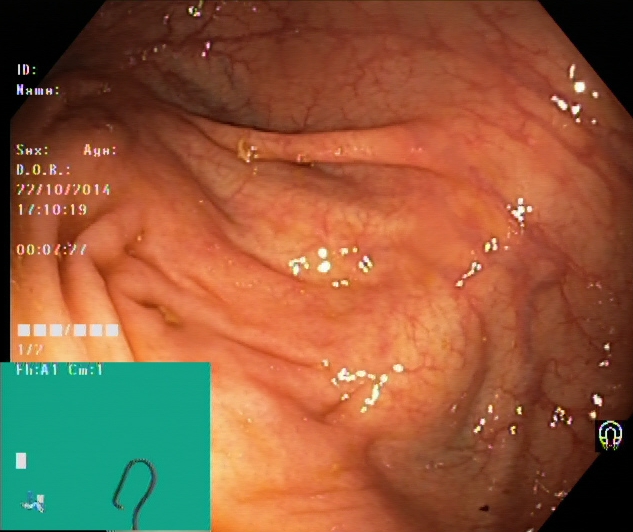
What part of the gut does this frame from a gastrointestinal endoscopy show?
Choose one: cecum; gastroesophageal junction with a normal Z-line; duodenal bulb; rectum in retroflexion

cecum